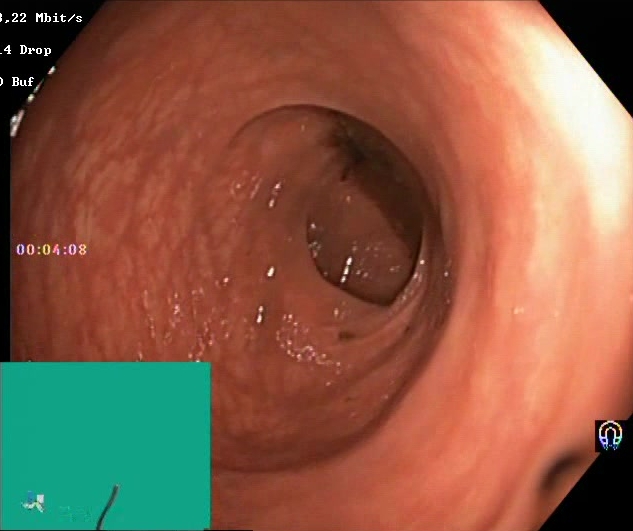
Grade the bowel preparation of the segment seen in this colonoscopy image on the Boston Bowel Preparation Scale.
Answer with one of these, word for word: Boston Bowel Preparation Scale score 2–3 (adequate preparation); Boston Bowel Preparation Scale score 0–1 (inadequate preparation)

Boston Bowel Preparation Scale score 0–1 (inadequate preparation)